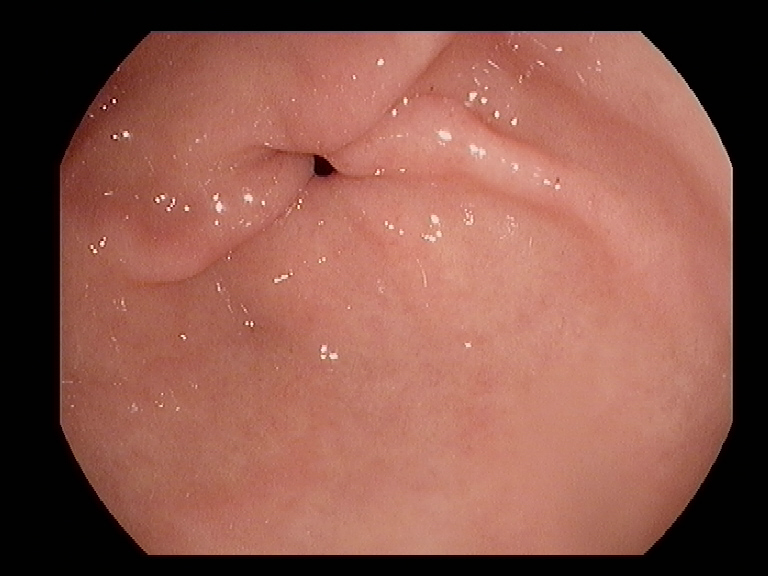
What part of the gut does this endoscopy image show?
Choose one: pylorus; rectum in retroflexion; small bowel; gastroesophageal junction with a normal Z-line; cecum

pylorus